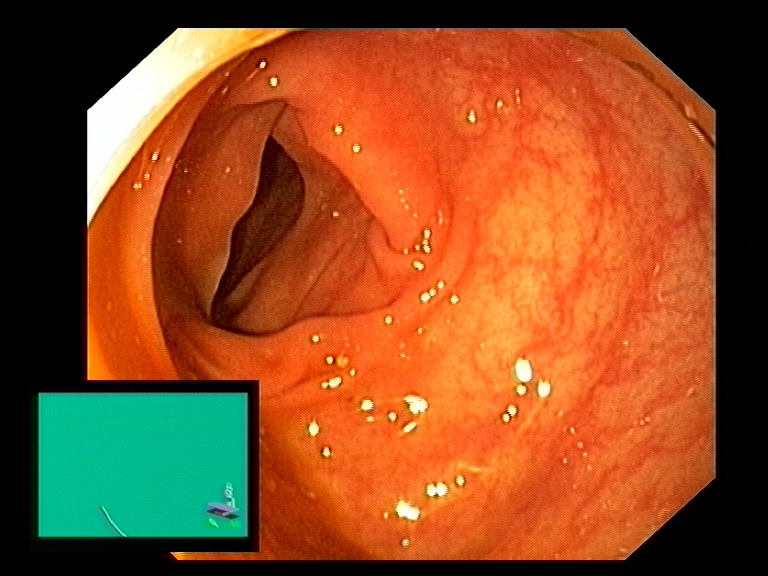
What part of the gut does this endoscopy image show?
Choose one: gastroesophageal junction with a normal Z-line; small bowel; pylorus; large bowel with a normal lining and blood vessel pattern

large bowel with a normal lining and blood vessel pattern